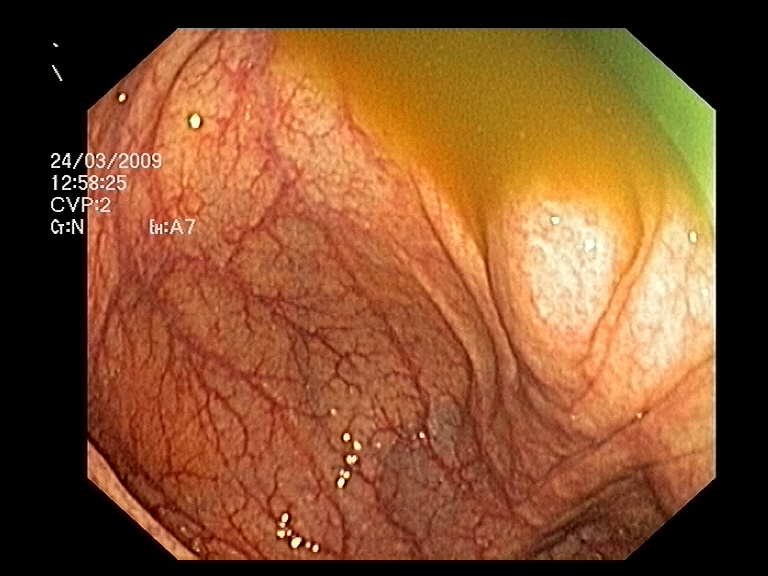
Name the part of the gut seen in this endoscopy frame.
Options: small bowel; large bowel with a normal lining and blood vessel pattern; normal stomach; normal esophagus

large bowel with a normal lining and blood vessel pattern